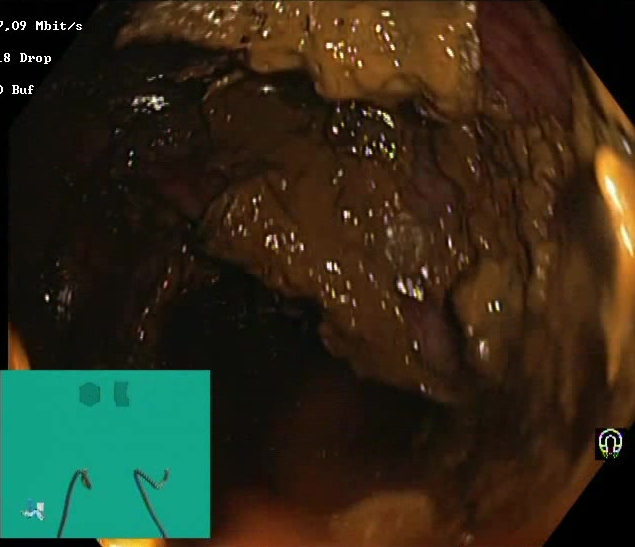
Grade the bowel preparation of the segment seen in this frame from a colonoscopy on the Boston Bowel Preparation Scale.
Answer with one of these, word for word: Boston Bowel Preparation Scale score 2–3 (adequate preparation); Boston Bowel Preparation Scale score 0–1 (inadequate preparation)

Boston Bowel Preparation Scale score 0–1 (inadequate preparation)